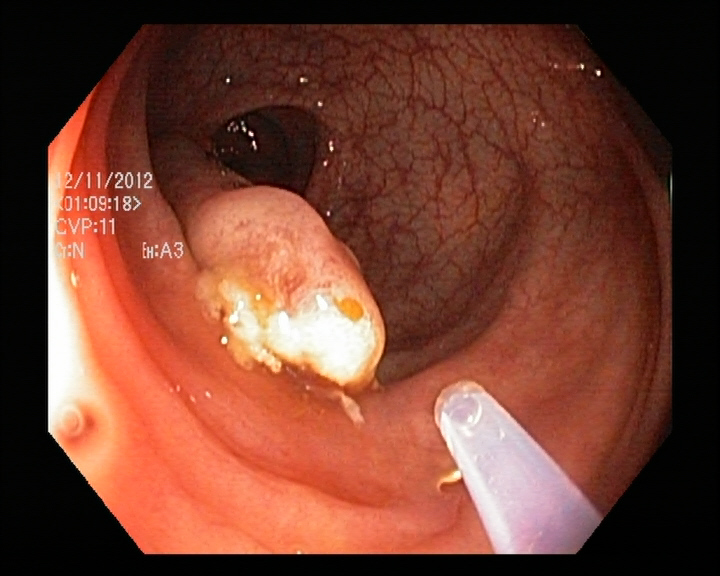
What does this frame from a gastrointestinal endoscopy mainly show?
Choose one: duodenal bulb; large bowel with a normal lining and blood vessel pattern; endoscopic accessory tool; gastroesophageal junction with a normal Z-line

endoscopic accessory tool